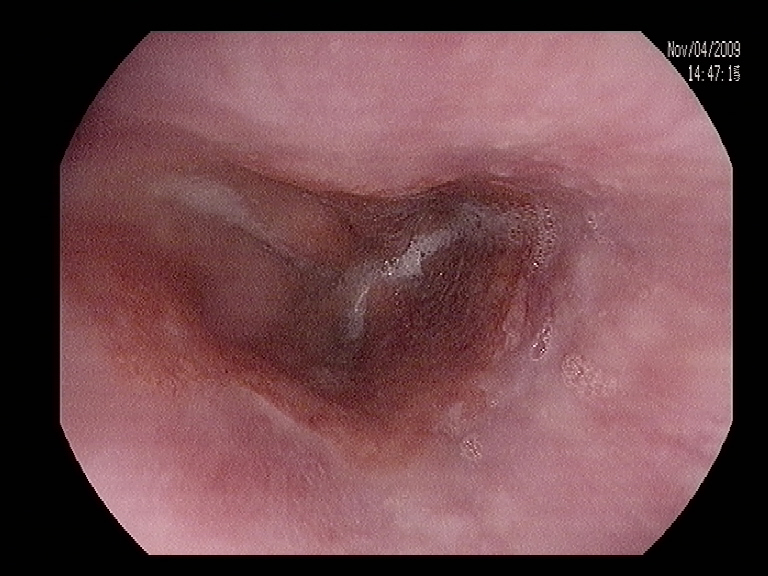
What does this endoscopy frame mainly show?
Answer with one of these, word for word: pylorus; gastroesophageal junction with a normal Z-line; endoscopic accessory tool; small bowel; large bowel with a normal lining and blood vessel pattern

gastroesophageal junction with a normal Z-line